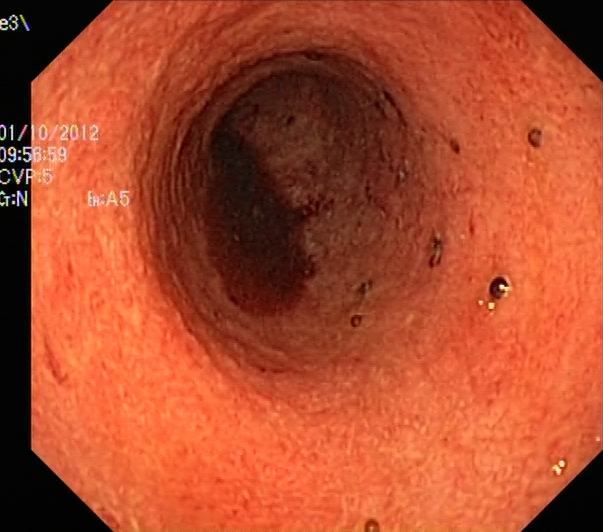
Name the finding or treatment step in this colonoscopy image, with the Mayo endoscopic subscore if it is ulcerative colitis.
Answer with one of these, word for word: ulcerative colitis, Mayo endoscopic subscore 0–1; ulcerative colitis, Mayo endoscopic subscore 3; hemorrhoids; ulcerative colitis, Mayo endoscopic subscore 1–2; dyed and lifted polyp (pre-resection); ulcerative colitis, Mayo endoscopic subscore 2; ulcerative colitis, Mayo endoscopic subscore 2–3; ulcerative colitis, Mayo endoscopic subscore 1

ulcerative colitis, Mayo endoscopic subscore 2